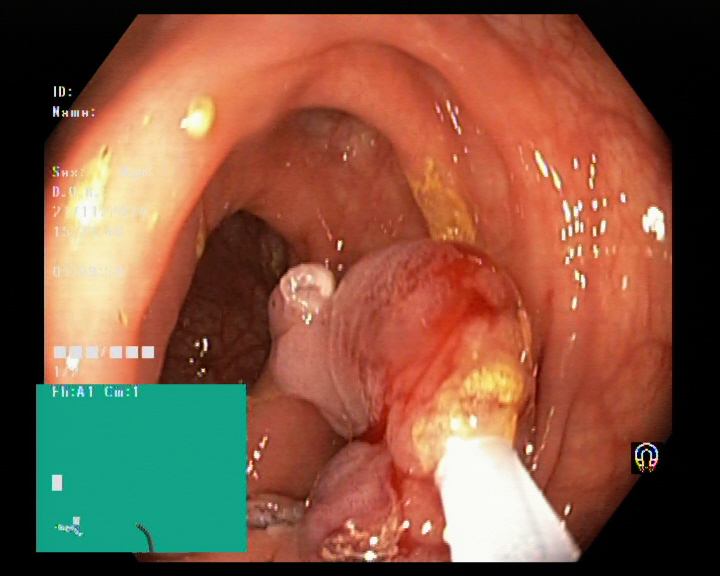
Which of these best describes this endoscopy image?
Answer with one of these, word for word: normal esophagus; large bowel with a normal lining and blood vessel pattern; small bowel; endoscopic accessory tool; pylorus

endoscopic accessory tool